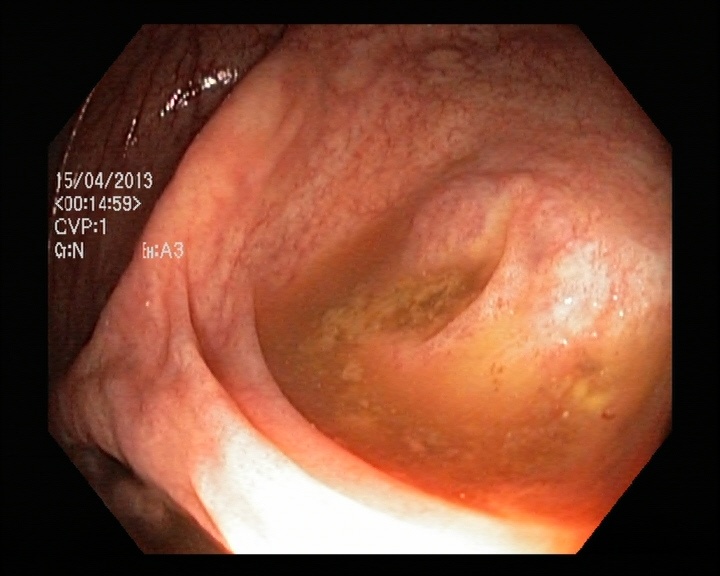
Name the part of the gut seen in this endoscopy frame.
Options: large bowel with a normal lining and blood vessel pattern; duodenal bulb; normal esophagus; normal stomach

large bowel with a normal lining and blood vessel pattern